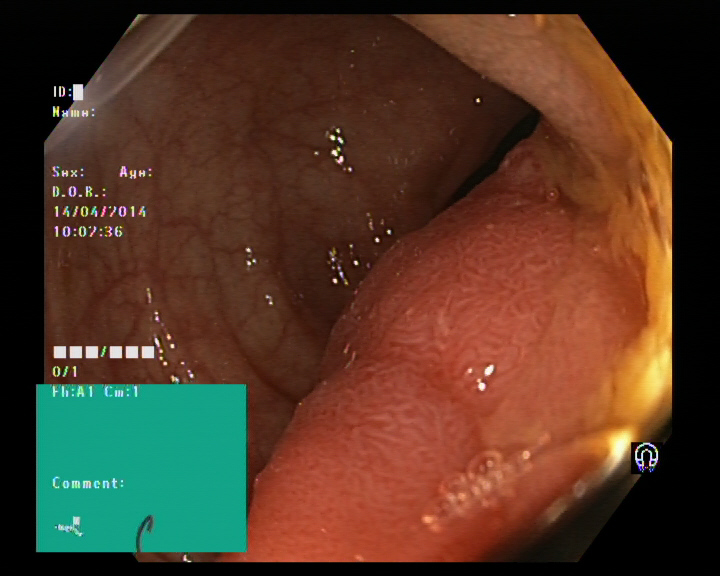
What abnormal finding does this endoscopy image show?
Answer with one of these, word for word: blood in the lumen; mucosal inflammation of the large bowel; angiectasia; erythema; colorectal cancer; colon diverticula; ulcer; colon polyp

colon polyp